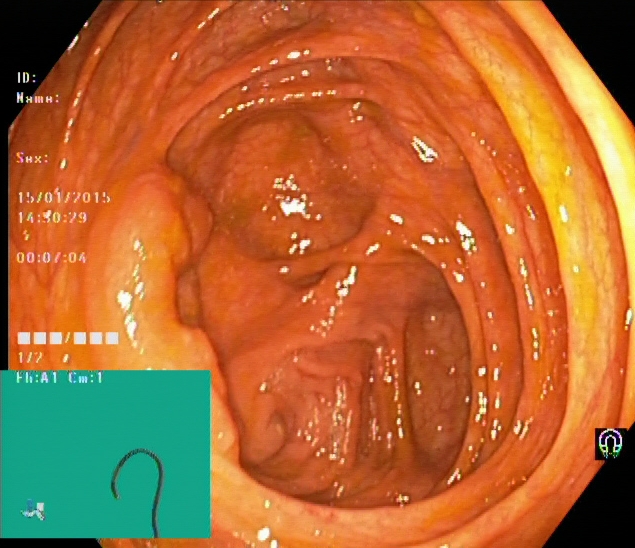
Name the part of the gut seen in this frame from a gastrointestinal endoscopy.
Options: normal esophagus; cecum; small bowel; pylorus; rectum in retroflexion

cecum